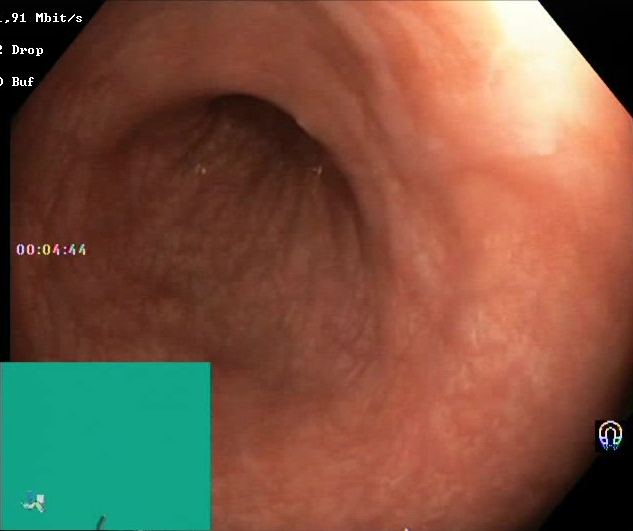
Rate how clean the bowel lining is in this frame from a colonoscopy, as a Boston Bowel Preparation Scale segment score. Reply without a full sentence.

Boston Bowel Preparation Scale score 2–3 (adequate preparation)